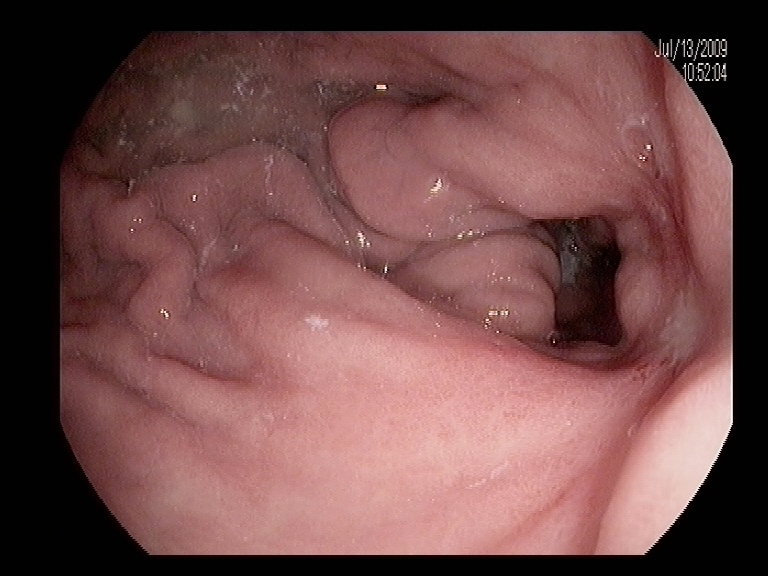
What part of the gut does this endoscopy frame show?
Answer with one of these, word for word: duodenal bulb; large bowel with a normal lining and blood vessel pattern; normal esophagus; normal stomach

normal stomach